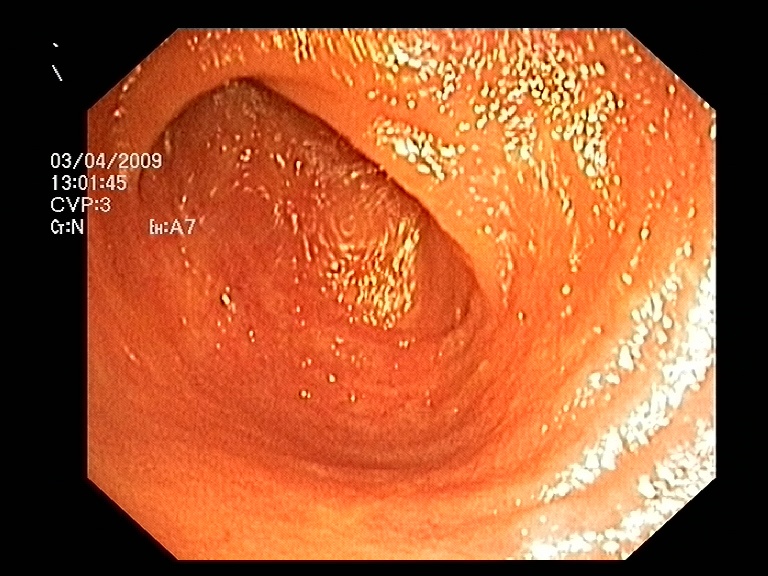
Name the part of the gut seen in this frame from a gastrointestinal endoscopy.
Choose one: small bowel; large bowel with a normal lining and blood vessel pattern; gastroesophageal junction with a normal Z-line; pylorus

small bowel